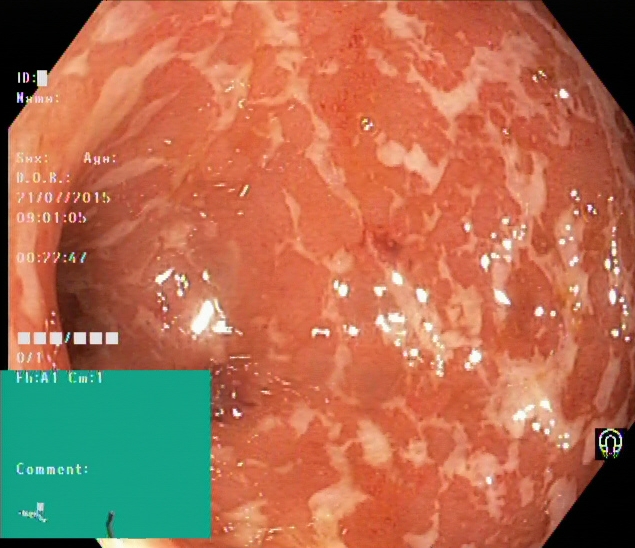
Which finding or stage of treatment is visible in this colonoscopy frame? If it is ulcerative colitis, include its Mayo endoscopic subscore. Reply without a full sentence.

ulcerative colitis, Mayo endoscopic subscore 2